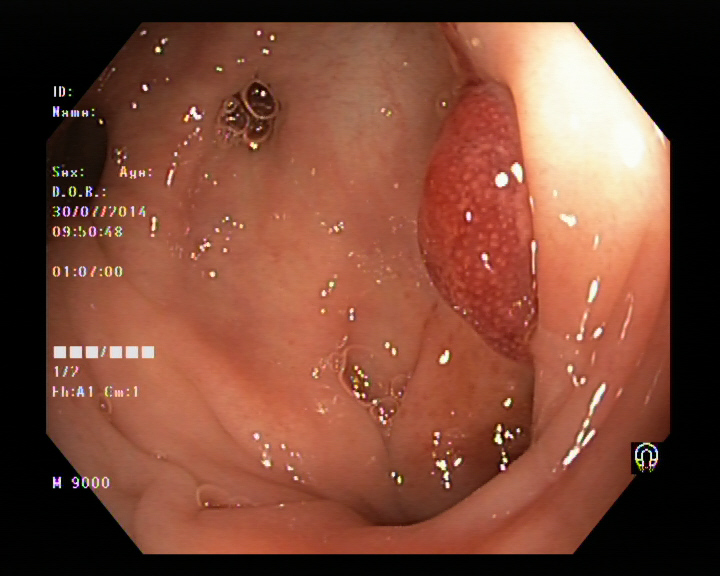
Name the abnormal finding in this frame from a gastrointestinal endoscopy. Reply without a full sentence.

colon polyp